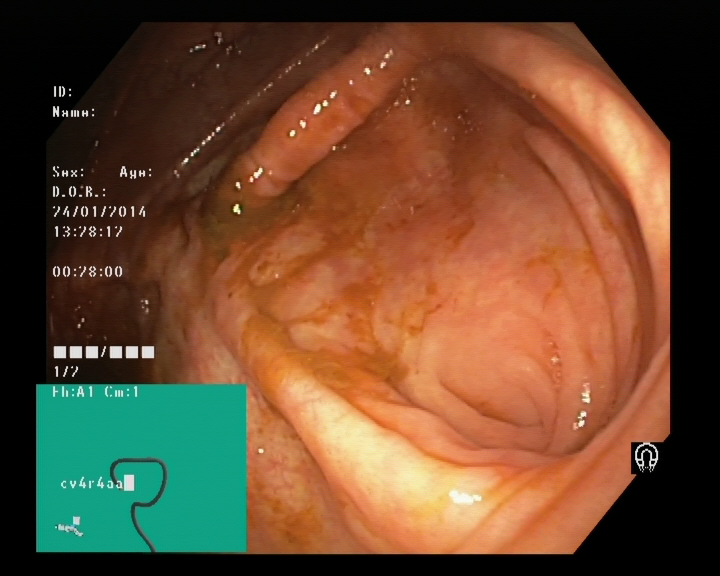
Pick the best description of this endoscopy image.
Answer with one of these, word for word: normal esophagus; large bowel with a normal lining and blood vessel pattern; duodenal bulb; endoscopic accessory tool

large bowel with a normal lining and blood vessel pattern